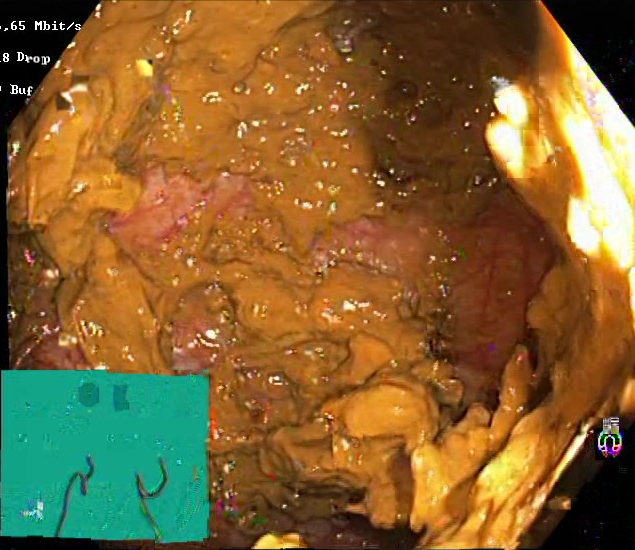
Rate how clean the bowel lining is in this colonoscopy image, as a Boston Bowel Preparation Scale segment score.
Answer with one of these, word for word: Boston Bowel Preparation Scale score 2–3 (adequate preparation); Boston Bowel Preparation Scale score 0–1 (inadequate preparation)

Boston Bowel Preparation Scale score 0–1 (inadequate preparation)